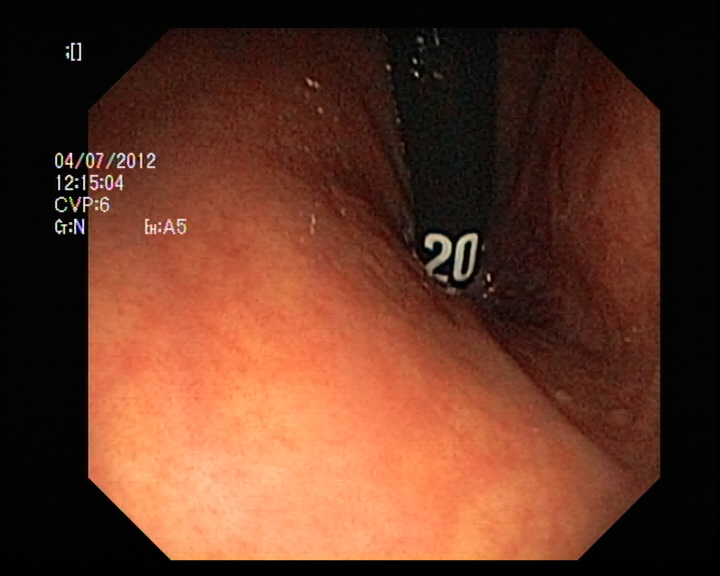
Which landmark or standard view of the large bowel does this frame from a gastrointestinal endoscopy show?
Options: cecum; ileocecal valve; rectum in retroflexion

rectum in retroflexion